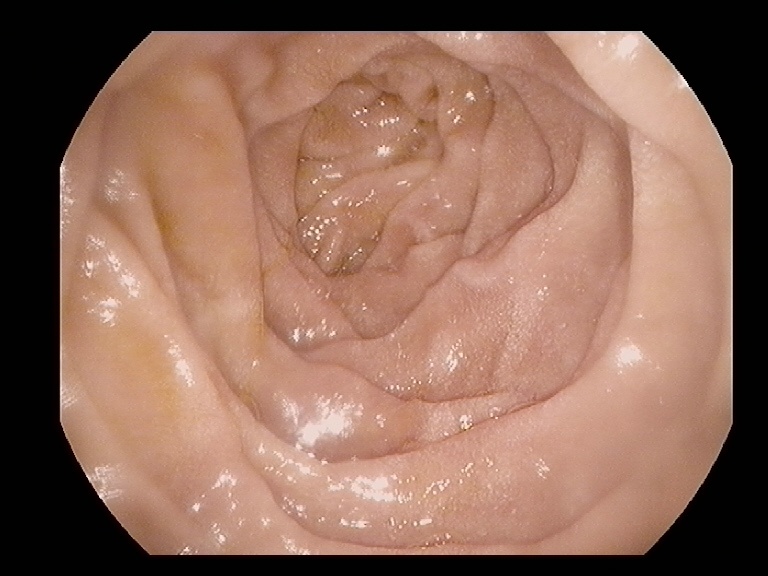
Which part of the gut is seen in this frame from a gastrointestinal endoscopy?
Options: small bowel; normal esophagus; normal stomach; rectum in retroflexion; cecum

small bowel